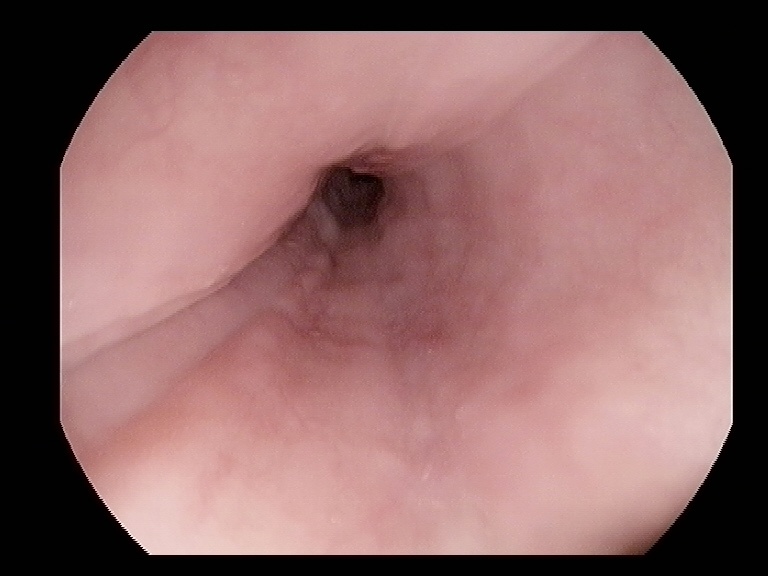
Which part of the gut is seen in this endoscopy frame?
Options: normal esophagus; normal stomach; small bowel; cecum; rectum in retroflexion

normal esophagus